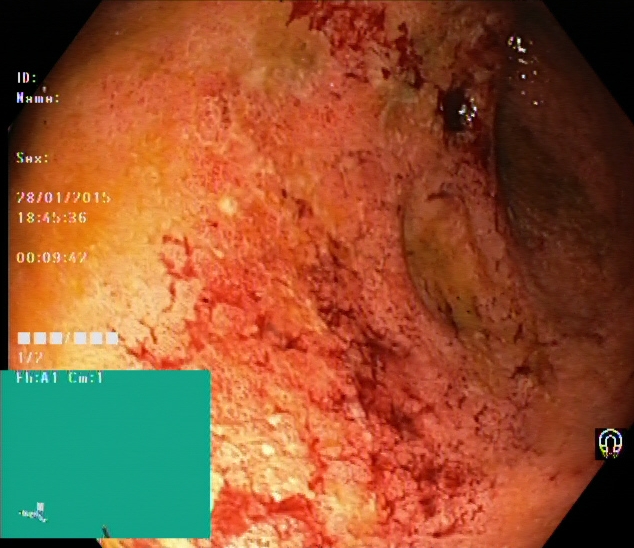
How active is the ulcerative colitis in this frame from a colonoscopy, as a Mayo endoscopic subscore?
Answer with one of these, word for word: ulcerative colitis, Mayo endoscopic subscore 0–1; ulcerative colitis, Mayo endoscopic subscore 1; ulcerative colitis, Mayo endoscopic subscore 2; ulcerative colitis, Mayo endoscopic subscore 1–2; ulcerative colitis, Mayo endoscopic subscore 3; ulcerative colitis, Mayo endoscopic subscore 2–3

ulcerative colitis, Mayo endoscopic subscore 3